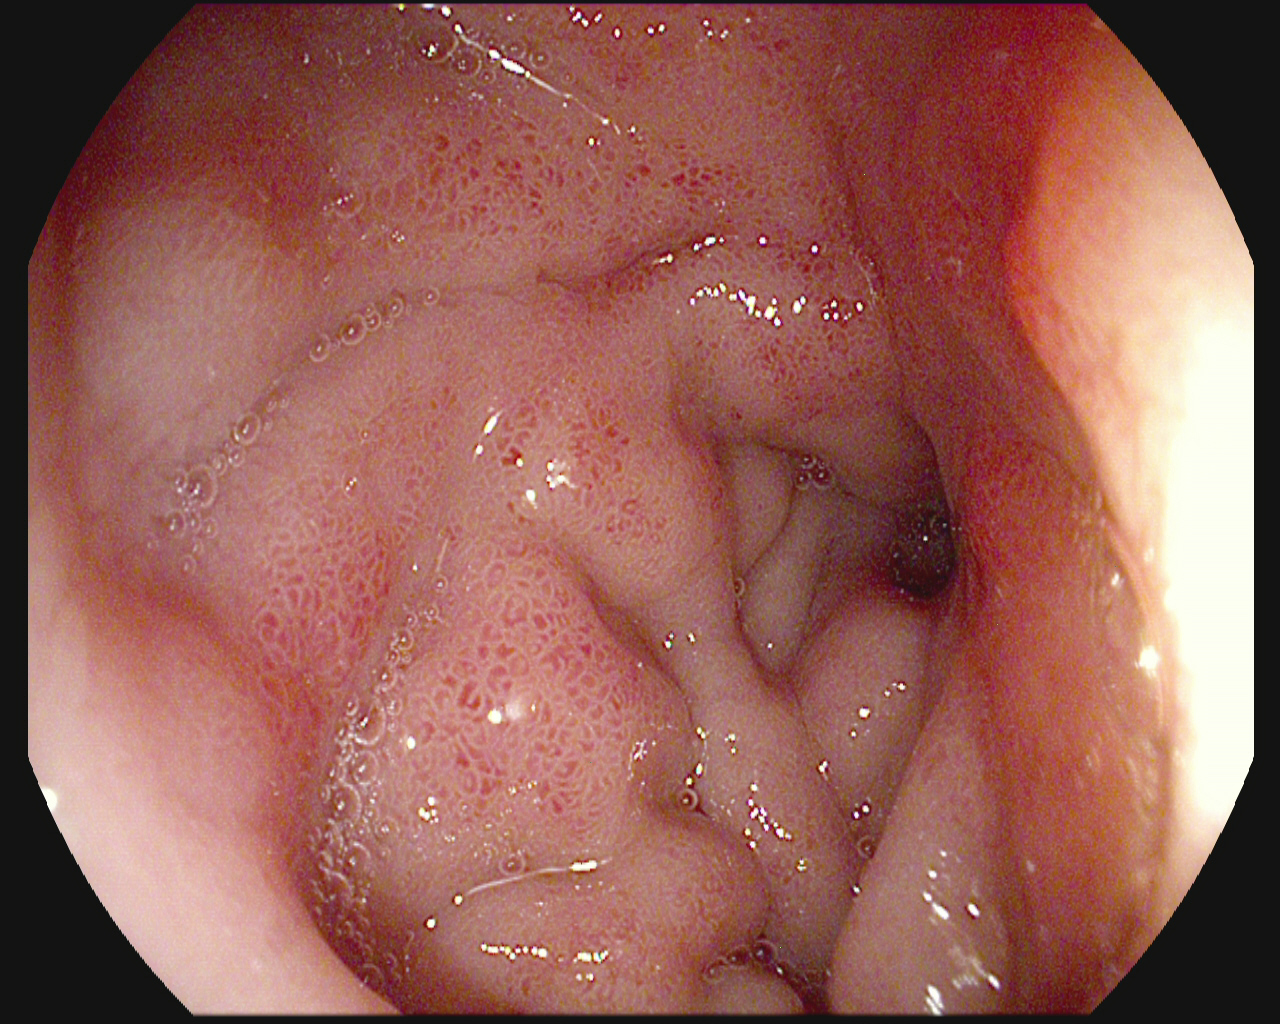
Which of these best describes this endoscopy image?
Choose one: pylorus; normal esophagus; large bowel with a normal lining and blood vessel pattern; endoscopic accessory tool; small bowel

small bowel